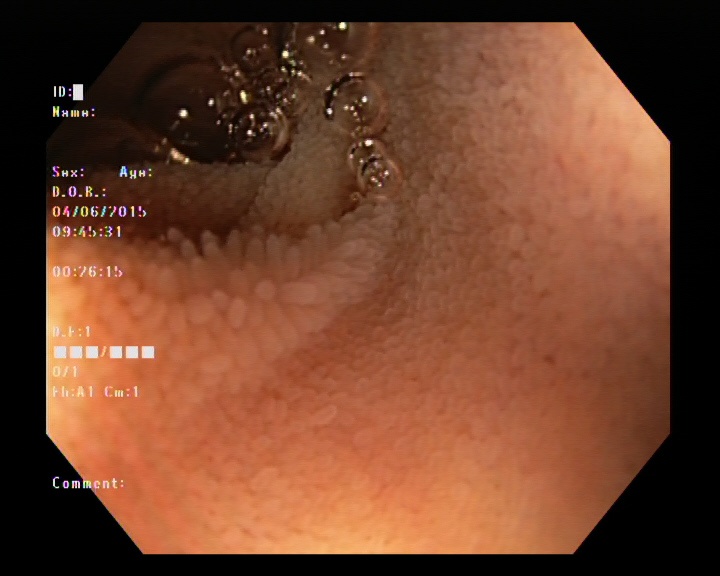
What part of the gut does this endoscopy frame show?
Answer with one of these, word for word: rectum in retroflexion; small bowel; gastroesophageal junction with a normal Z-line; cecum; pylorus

small bowel